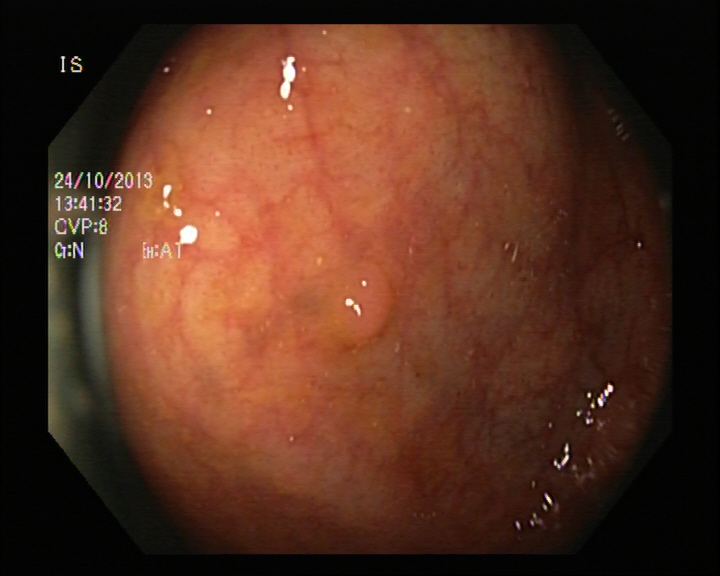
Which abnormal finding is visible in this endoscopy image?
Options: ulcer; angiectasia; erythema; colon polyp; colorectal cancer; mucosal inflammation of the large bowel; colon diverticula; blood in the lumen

colon polyp